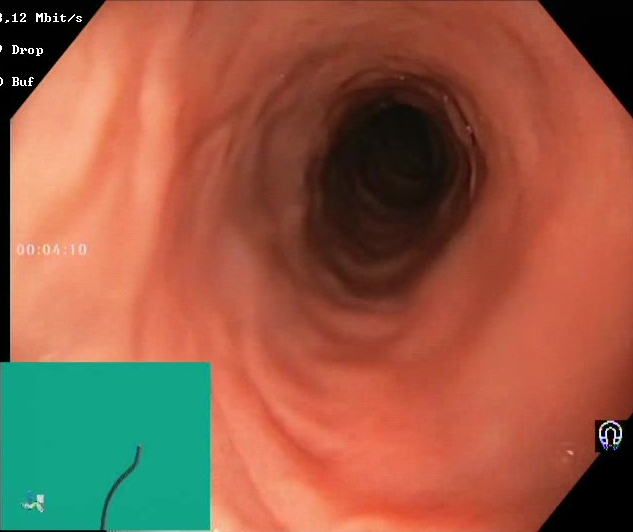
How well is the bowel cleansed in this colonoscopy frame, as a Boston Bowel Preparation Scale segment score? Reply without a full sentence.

Boston Bowel Preparation Scale score 2–3 (adequate preparation)